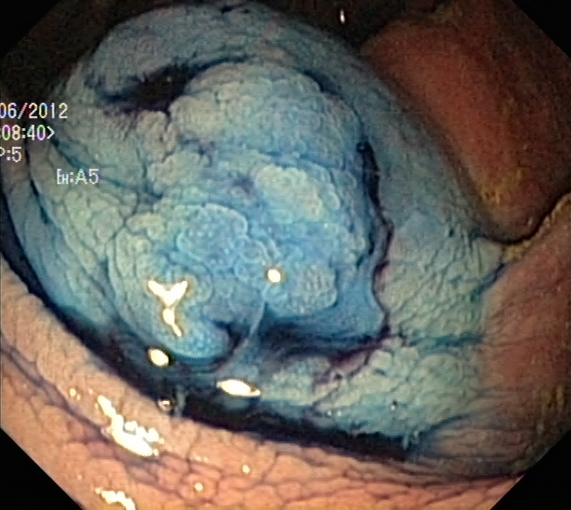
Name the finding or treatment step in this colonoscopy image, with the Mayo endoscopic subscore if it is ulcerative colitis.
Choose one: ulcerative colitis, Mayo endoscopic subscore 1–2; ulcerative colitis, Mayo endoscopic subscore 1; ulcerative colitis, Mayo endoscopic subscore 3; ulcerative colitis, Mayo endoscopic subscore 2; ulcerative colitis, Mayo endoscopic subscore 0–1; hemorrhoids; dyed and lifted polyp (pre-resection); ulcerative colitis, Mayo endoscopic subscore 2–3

dyed and lifted polyp (pre-resection)